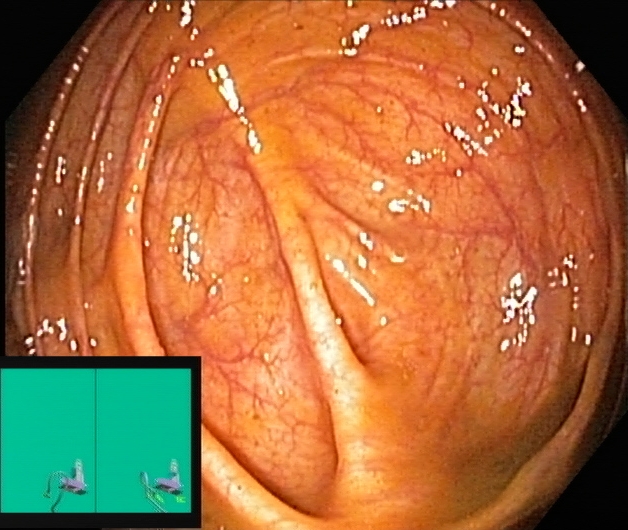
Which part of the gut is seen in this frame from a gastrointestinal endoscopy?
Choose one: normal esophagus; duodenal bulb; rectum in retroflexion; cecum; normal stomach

cecum